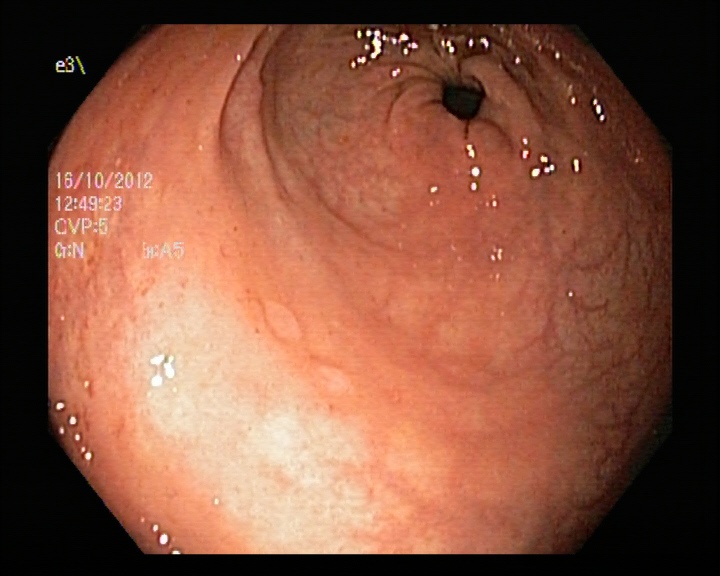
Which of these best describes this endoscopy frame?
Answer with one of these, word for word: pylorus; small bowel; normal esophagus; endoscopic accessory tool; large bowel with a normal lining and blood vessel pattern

pylorus